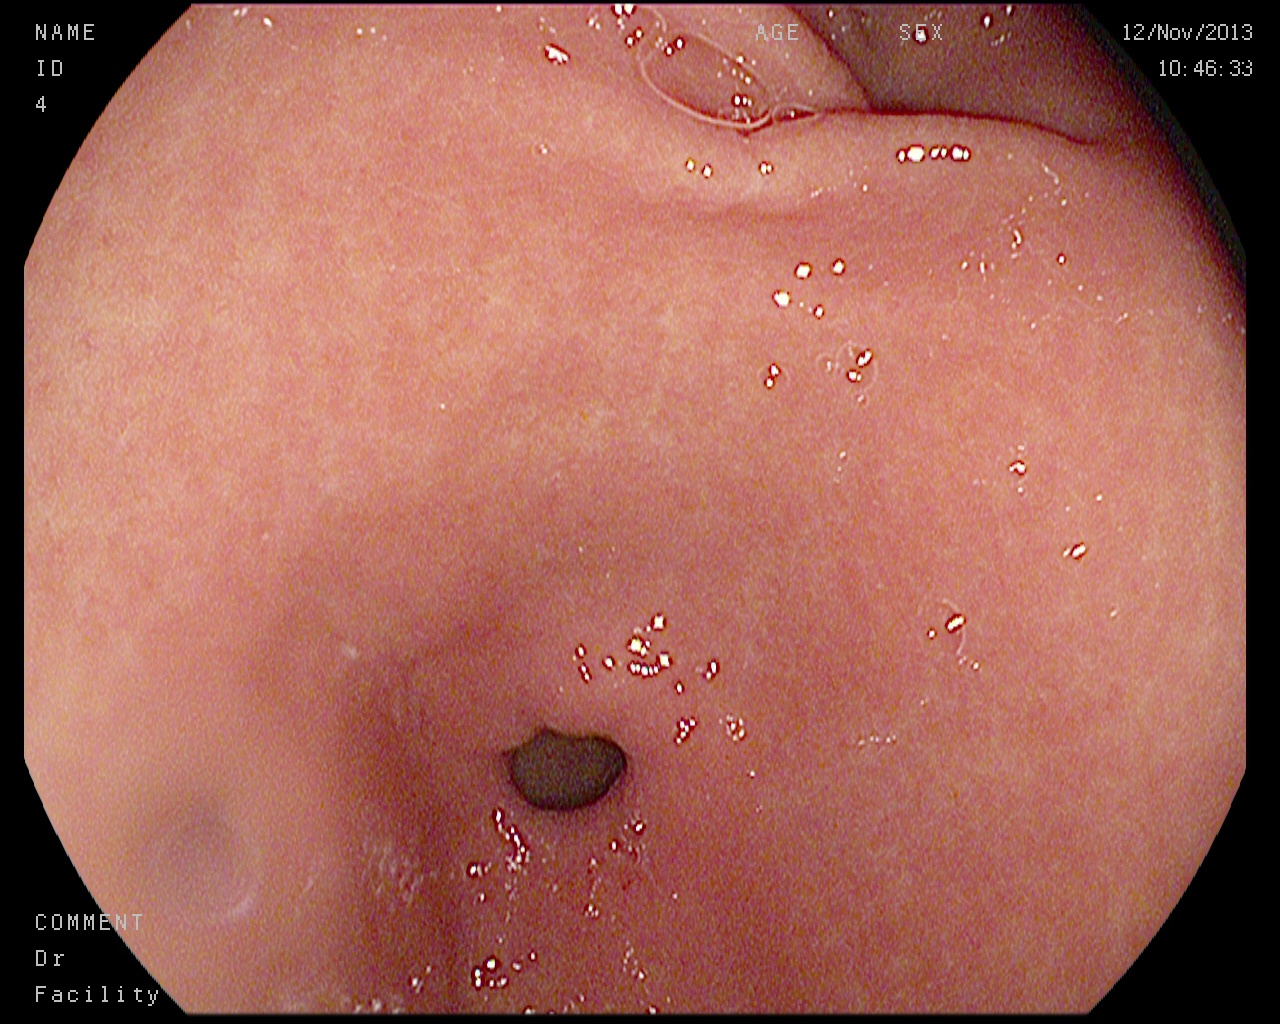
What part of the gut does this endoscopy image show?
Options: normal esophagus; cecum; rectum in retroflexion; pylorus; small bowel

pylorus